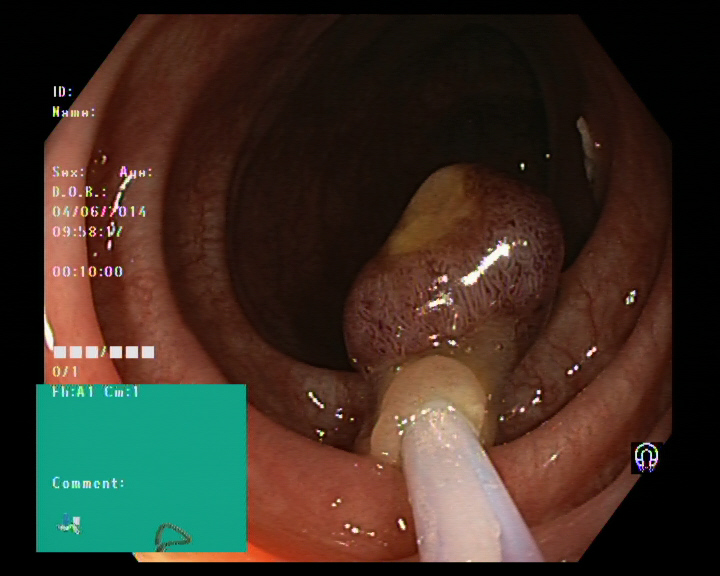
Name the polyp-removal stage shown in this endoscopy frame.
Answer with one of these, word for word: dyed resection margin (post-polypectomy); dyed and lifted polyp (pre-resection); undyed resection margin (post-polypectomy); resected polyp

resected polyp